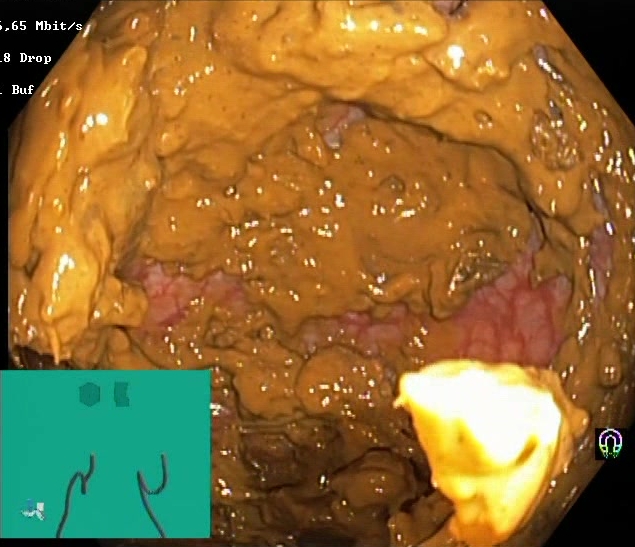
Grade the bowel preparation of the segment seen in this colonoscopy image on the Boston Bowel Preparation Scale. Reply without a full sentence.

Boston Bowel Preparation Scale score 0–1 (inadequate preparation)